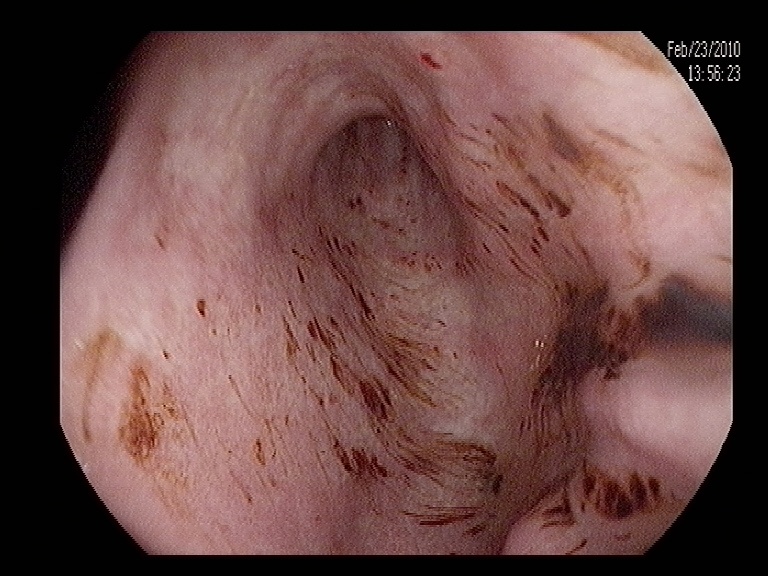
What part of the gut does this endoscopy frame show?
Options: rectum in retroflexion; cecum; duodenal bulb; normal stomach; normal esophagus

normal stomach